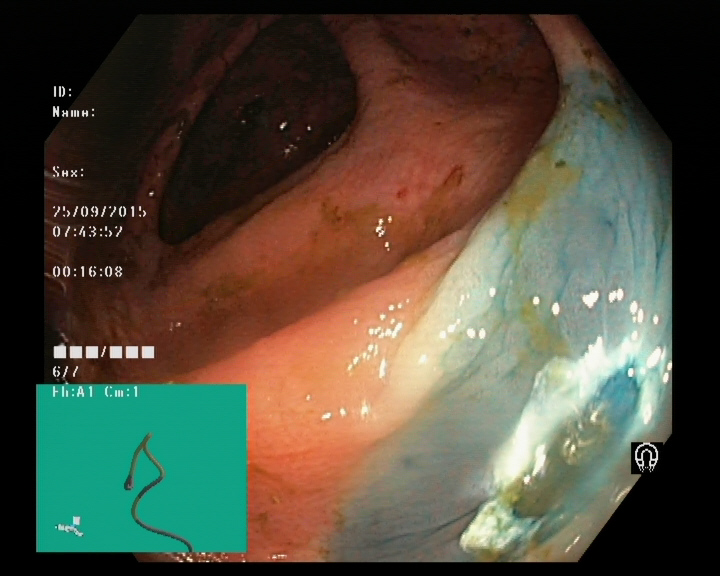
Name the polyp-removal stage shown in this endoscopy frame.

dyed resection margin (post-polypectomy)